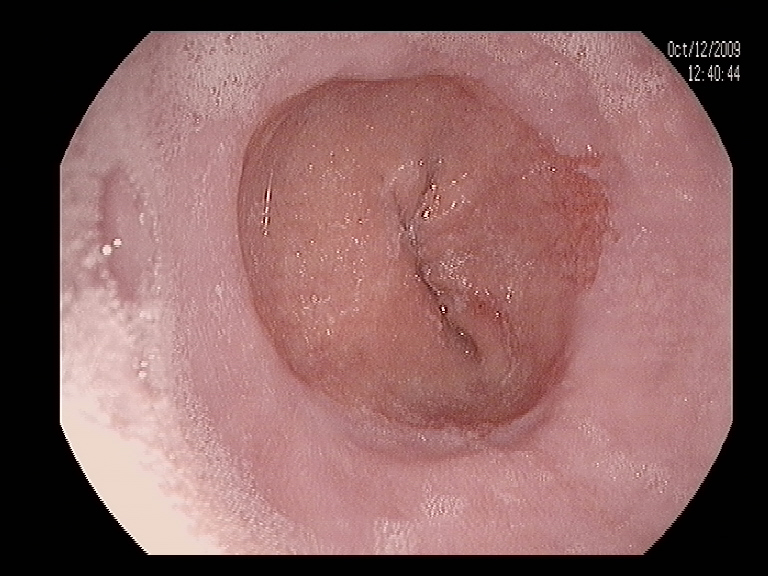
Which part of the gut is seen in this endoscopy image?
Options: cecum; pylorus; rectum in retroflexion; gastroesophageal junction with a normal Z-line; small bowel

gastroesophageal junction with a normal Z-line